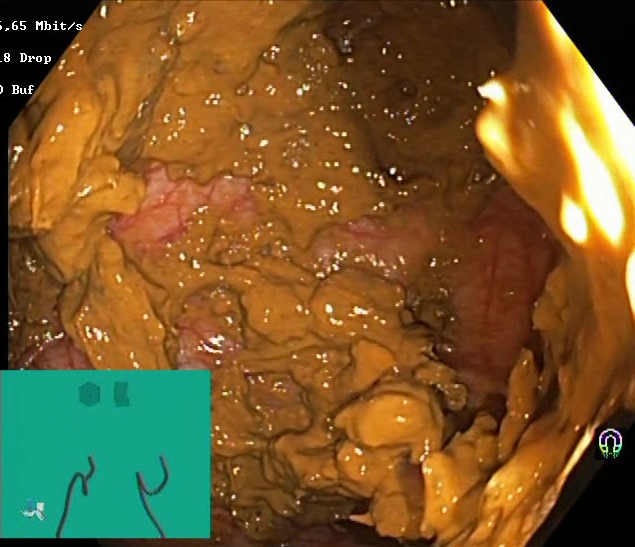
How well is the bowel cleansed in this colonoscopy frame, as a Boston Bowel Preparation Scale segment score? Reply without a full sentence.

Boston Bowel Preparation Scale score 0–1 (inadequate preparation)